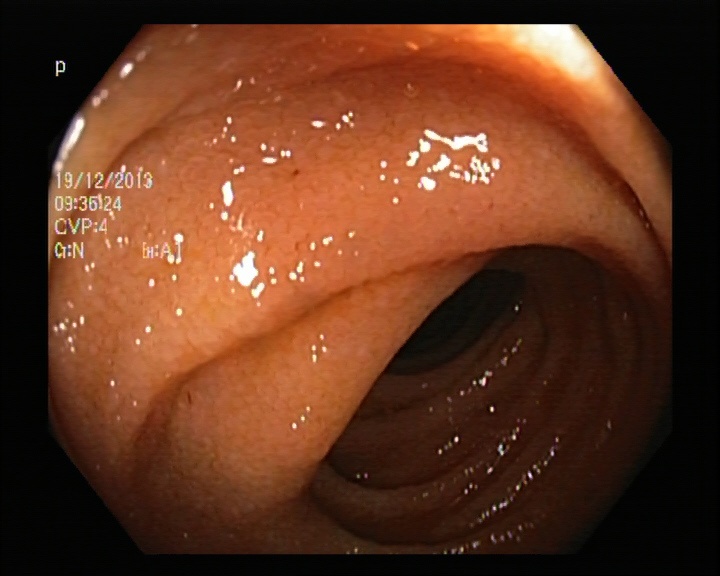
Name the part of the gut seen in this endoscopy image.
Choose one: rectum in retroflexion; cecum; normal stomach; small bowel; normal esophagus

small bowel